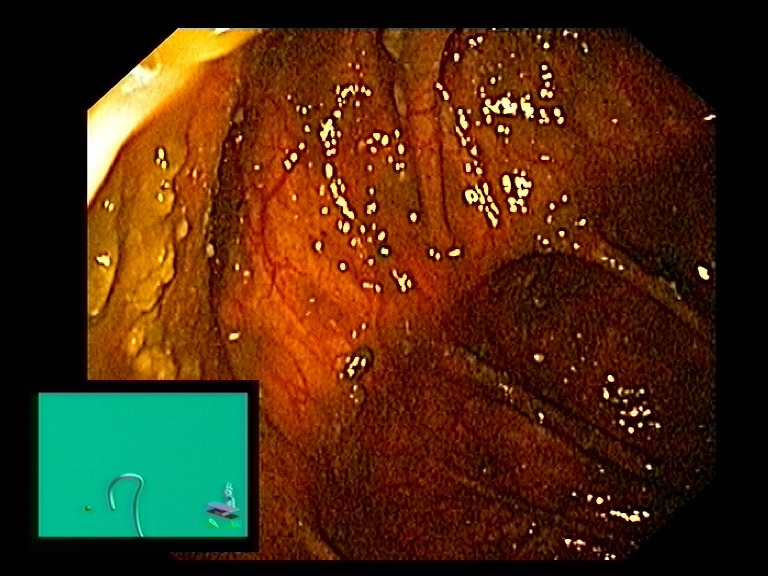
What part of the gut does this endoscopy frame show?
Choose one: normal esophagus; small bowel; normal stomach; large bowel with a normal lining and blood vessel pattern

large bowel with a normal lining and blood vessel pattern